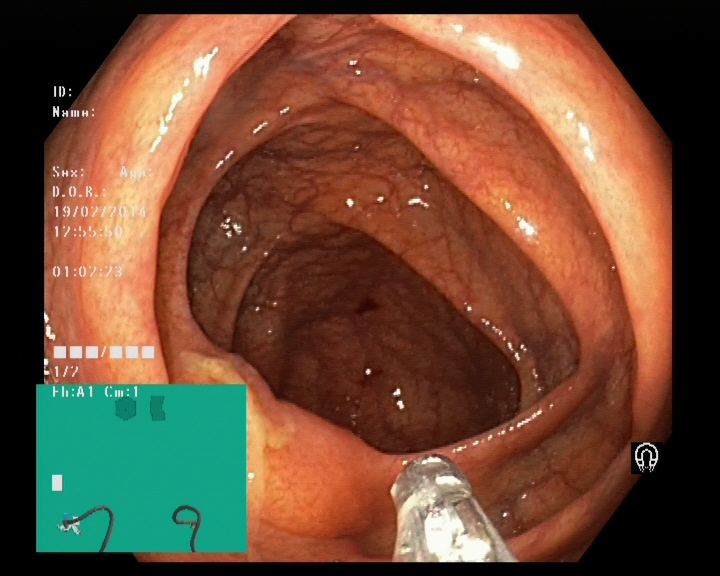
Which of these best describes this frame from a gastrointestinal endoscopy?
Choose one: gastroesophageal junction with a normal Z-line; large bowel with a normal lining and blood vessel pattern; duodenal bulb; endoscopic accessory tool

endoscopic accessory tool